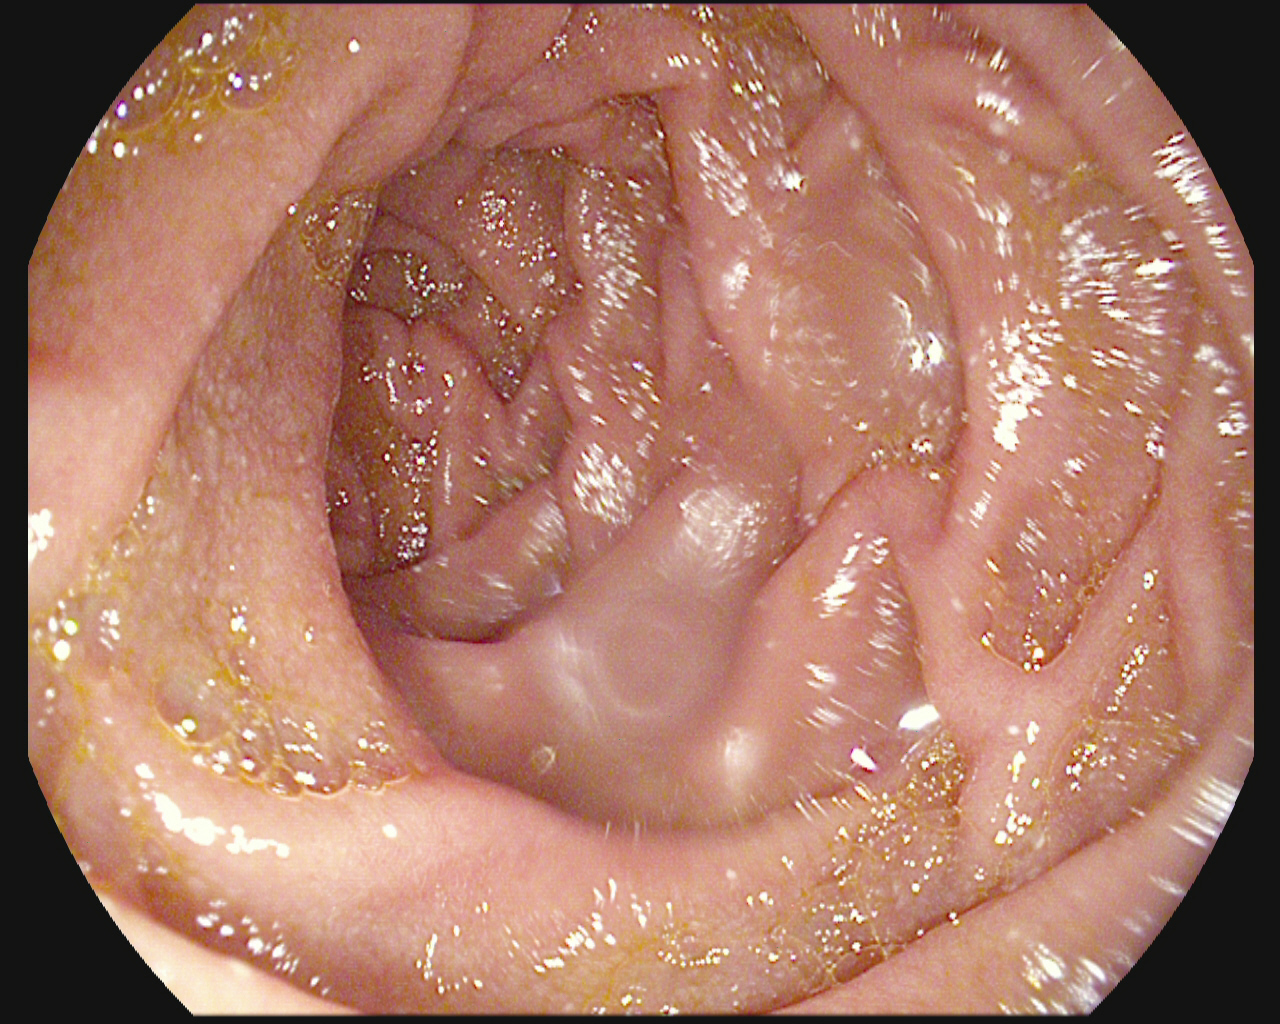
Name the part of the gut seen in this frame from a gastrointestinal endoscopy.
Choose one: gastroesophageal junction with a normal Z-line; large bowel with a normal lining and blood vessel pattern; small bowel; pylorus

small bowel